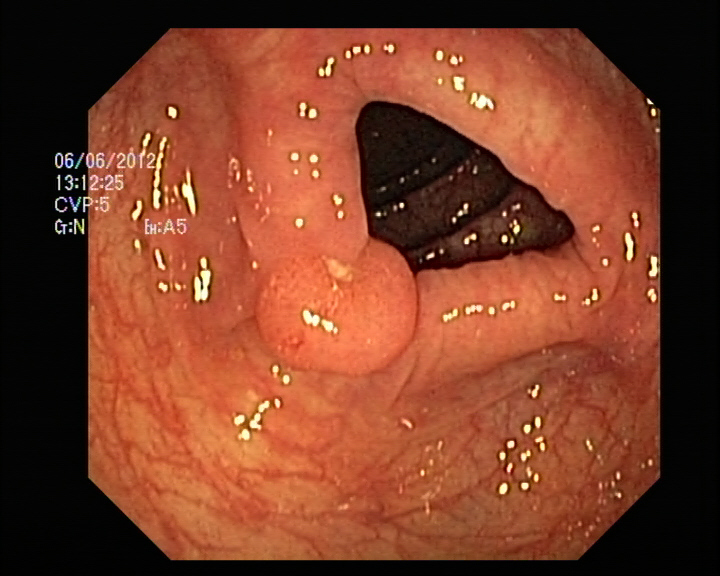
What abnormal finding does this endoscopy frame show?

colon polyp